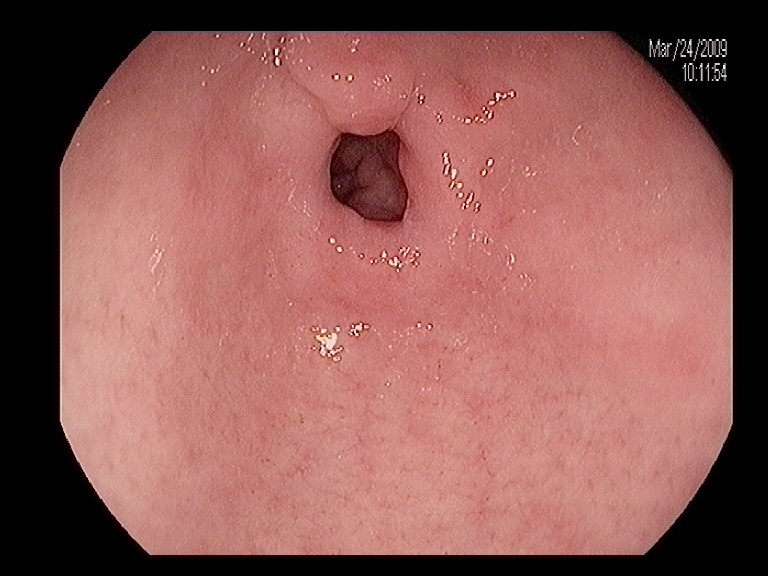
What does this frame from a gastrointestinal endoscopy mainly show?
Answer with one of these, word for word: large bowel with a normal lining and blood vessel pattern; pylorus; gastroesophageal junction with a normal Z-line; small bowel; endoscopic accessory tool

pylorus